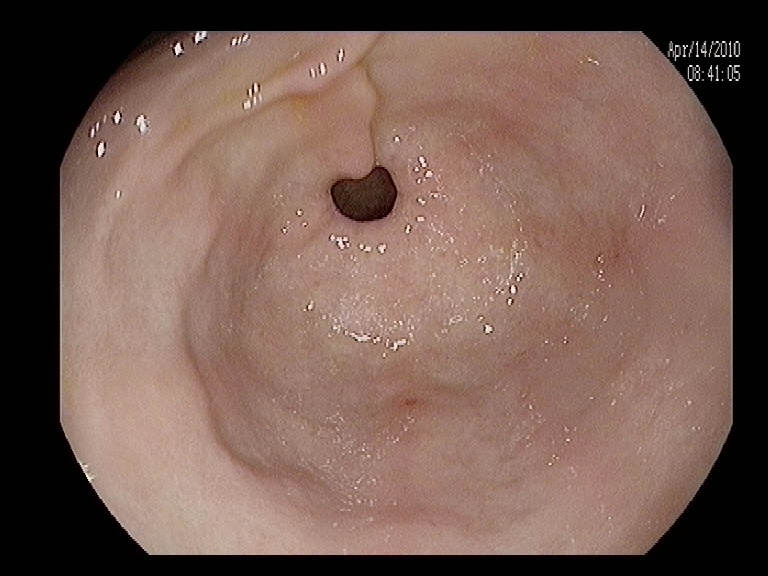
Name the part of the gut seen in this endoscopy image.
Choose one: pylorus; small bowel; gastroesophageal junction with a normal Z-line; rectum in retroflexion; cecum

pylorus